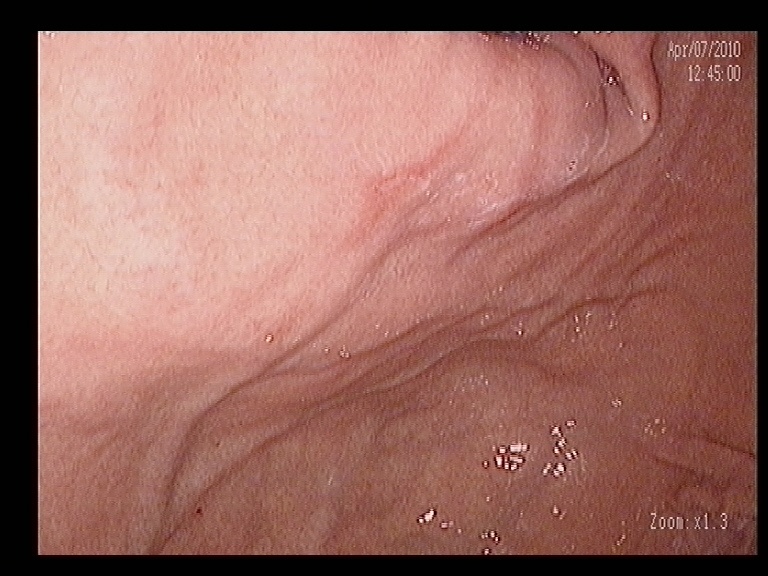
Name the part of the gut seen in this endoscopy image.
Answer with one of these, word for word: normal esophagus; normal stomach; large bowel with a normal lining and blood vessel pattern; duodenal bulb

normal stomach